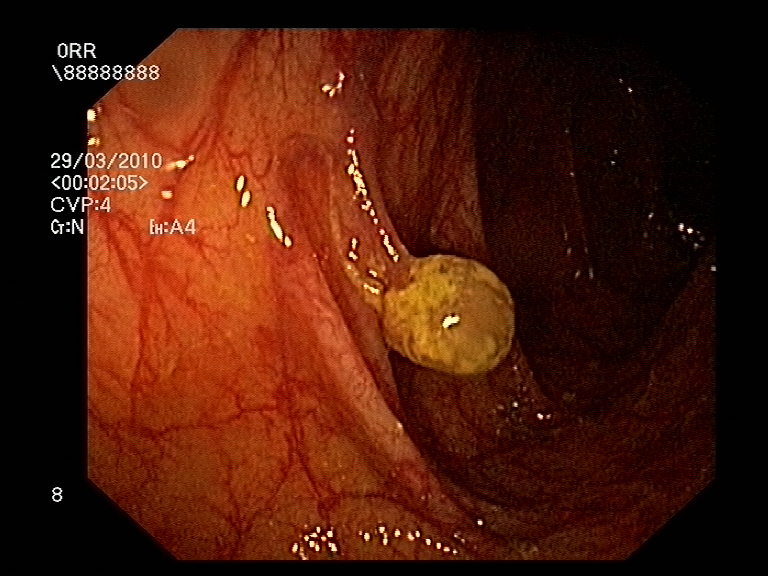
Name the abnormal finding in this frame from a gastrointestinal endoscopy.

colon polyp